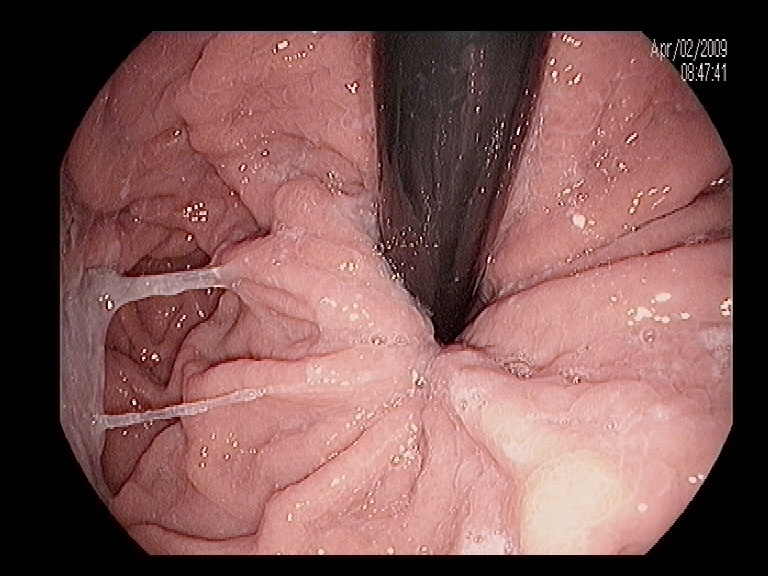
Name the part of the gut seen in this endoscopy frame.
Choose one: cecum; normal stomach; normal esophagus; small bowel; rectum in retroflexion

normal stomach